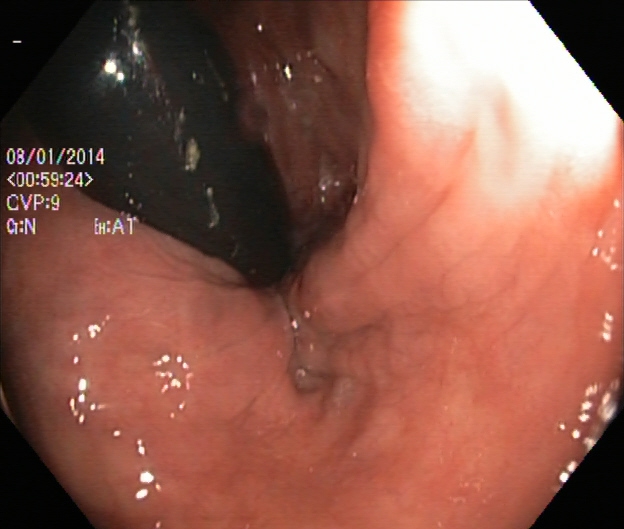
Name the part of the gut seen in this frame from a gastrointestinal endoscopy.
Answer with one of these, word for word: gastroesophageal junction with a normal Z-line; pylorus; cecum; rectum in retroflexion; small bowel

rectum in retroflexion